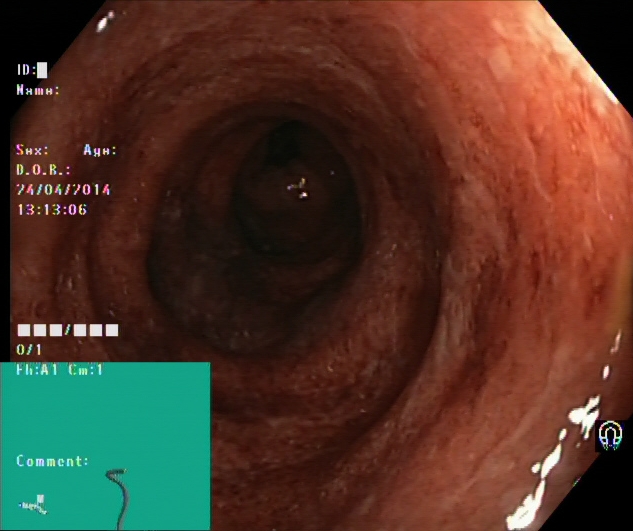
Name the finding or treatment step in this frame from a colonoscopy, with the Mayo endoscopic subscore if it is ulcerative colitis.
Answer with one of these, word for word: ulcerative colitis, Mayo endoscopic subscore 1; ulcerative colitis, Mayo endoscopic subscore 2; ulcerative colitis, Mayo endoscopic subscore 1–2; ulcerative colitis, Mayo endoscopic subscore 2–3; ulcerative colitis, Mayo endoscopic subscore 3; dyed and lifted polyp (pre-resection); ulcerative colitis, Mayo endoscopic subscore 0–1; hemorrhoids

ulcerative colitis, Mayo endoscopic subscore 2